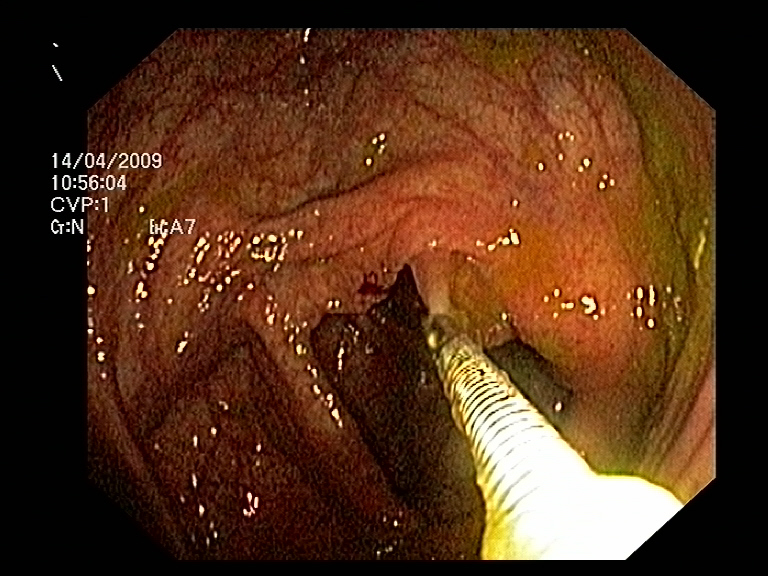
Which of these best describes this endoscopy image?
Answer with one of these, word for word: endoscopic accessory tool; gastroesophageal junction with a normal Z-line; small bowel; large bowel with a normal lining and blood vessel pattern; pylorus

endoscopic accessory tool